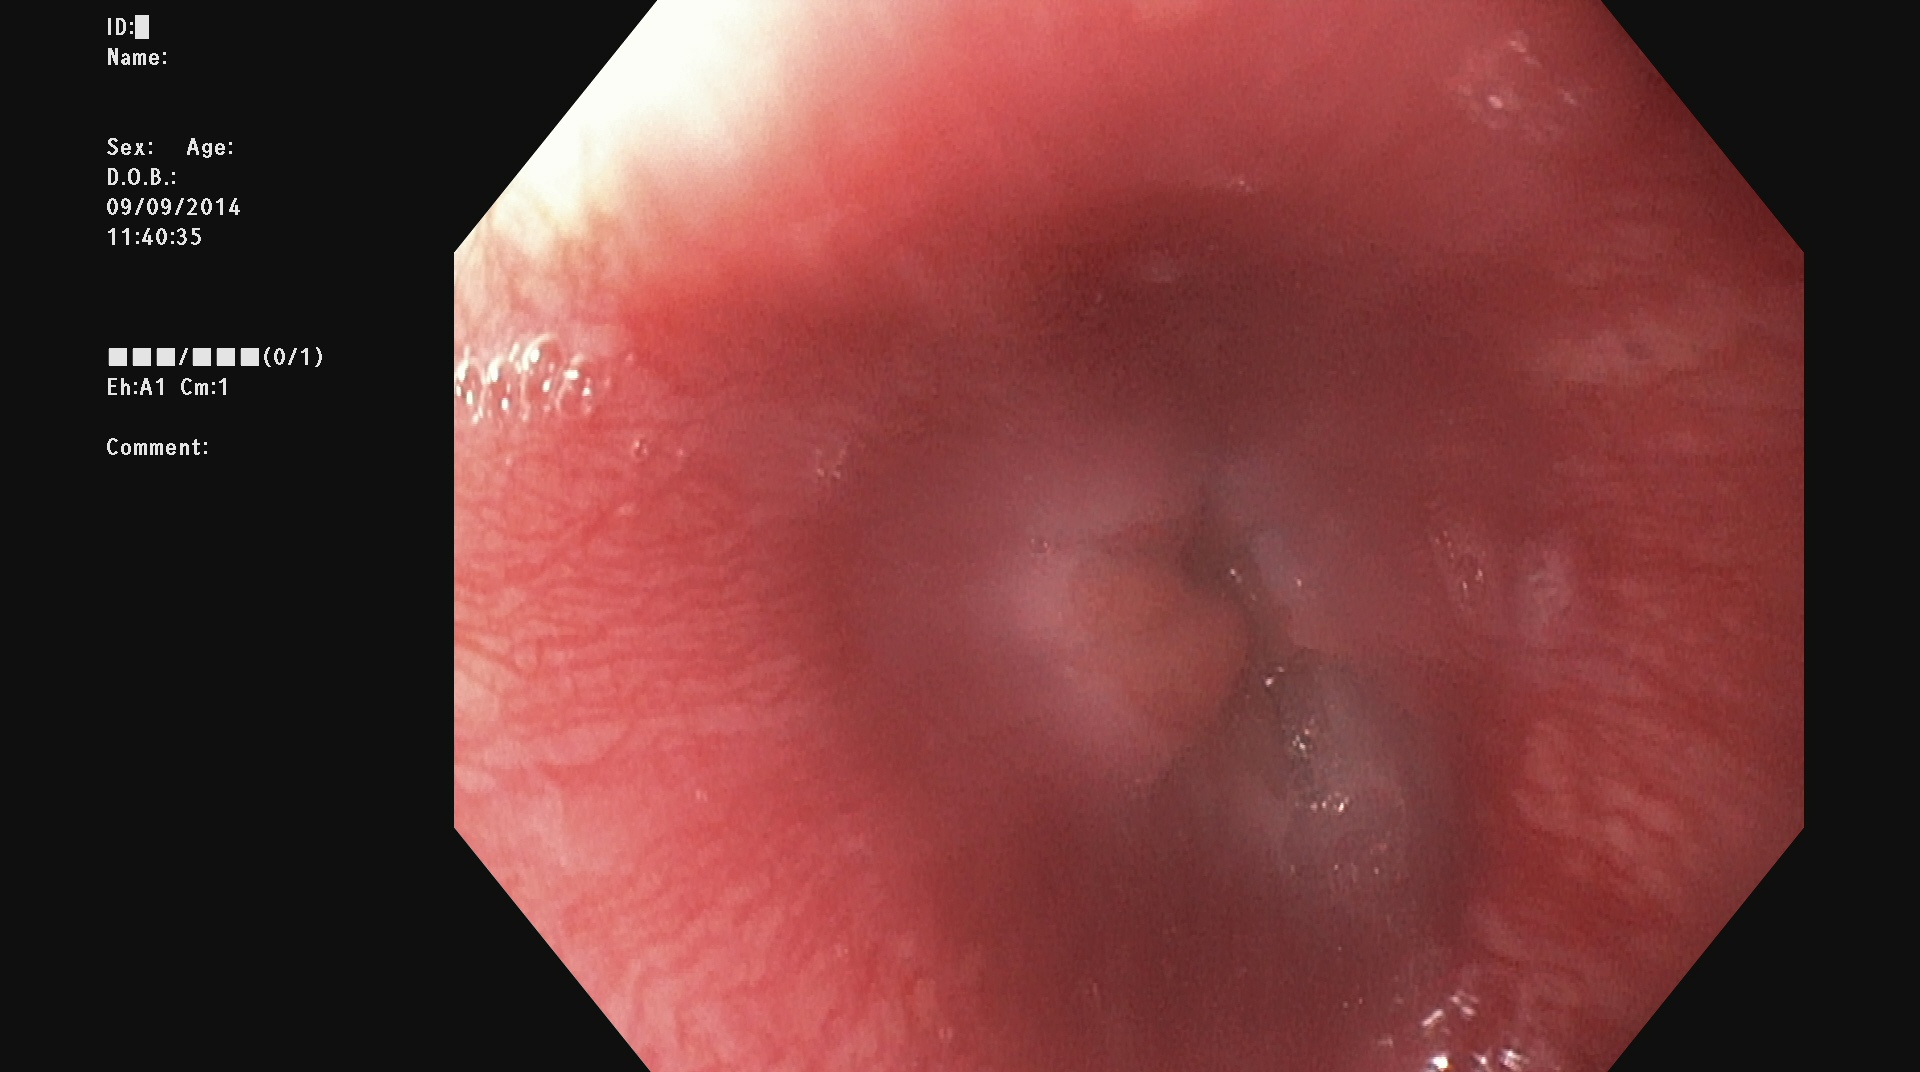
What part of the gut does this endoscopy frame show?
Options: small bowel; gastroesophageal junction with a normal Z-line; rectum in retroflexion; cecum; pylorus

gastroesophageal junction with a normal Z-line